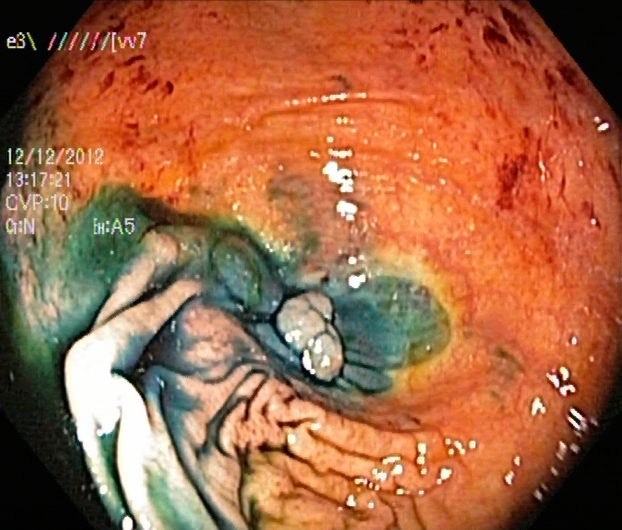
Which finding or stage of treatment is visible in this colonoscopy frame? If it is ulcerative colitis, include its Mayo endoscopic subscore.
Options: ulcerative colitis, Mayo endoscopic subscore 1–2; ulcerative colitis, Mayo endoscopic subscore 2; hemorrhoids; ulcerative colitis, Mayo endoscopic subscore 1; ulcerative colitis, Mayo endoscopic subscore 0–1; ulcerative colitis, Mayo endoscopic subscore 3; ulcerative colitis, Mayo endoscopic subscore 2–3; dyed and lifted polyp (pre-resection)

dyed and lifted polyp (pre-resection)